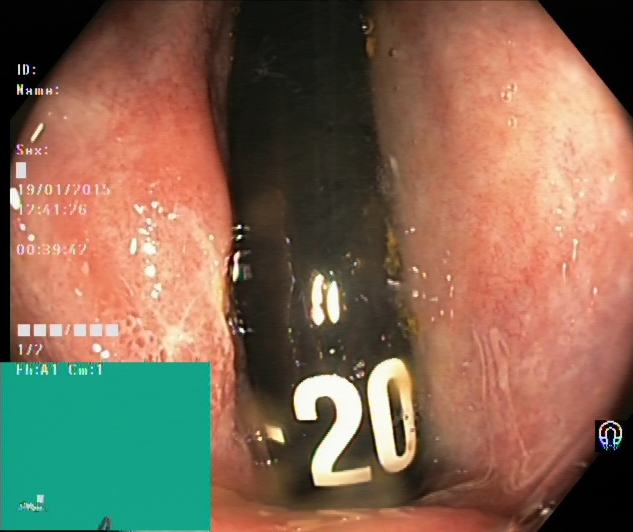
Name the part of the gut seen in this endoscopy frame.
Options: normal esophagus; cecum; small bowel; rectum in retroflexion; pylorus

rectum in retroflexion